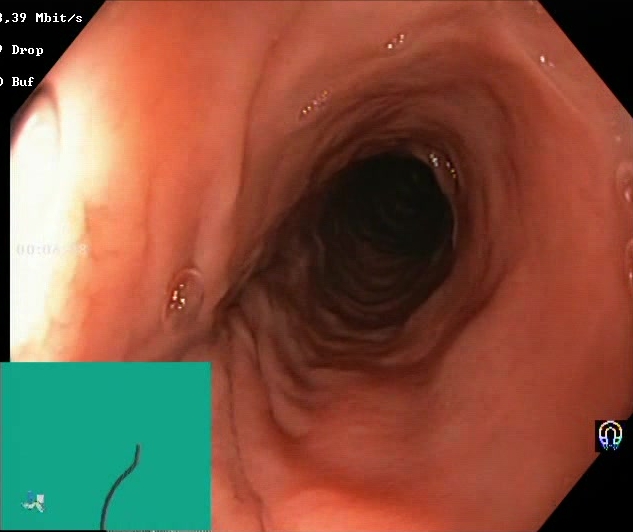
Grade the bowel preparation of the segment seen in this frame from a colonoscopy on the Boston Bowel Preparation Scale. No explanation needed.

Boston Bowel Preparation Scale score 2–3 (adequate preparation)